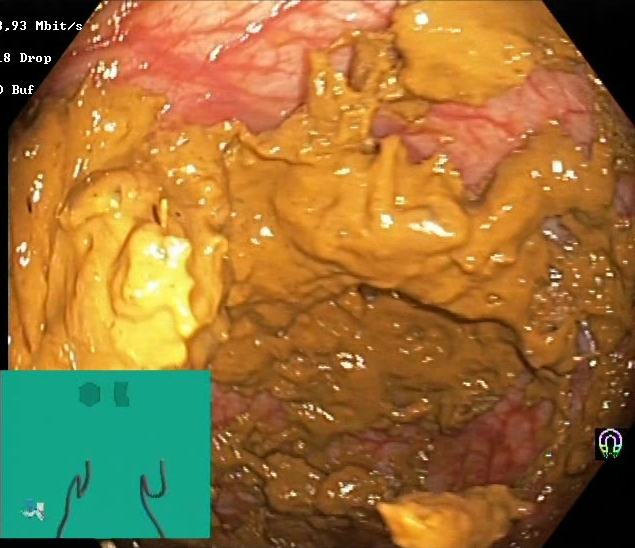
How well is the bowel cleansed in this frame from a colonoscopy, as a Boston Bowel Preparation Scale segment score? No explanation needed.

Boston Bowel Preparation Scale score 0–1 (inadequate preparation)